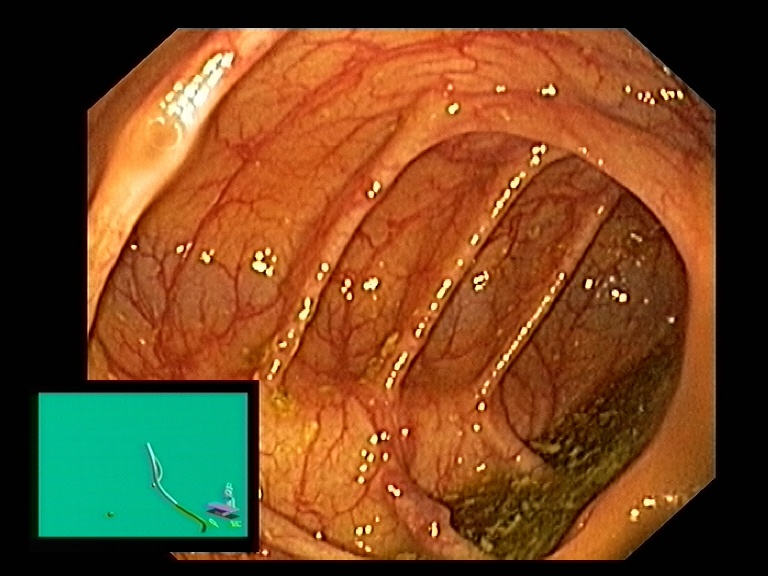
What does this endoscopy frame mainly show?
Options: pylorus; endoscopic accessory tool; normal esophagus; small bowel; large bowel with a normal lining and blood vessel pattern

large bowel with a normal lining and blood vessel pattern